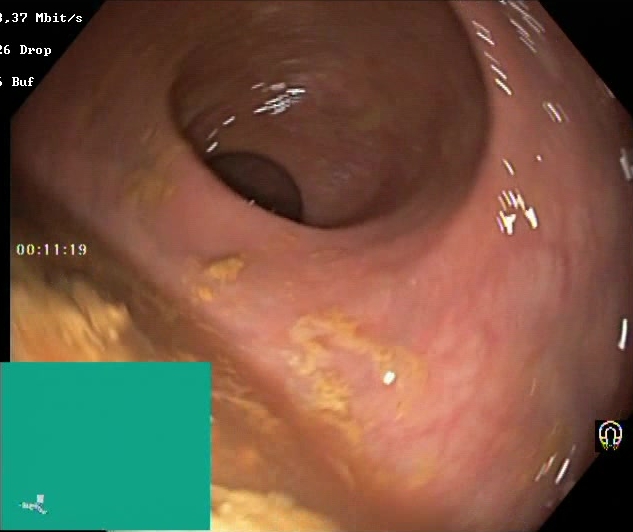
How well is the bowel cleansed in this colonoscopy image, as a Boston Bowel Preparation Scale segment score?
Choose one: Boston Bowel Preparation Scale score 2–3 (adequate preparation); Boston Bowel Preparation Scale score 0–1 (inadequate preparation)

Boston Bowel Preparation Scale score 0–1 (inadequate preparation)